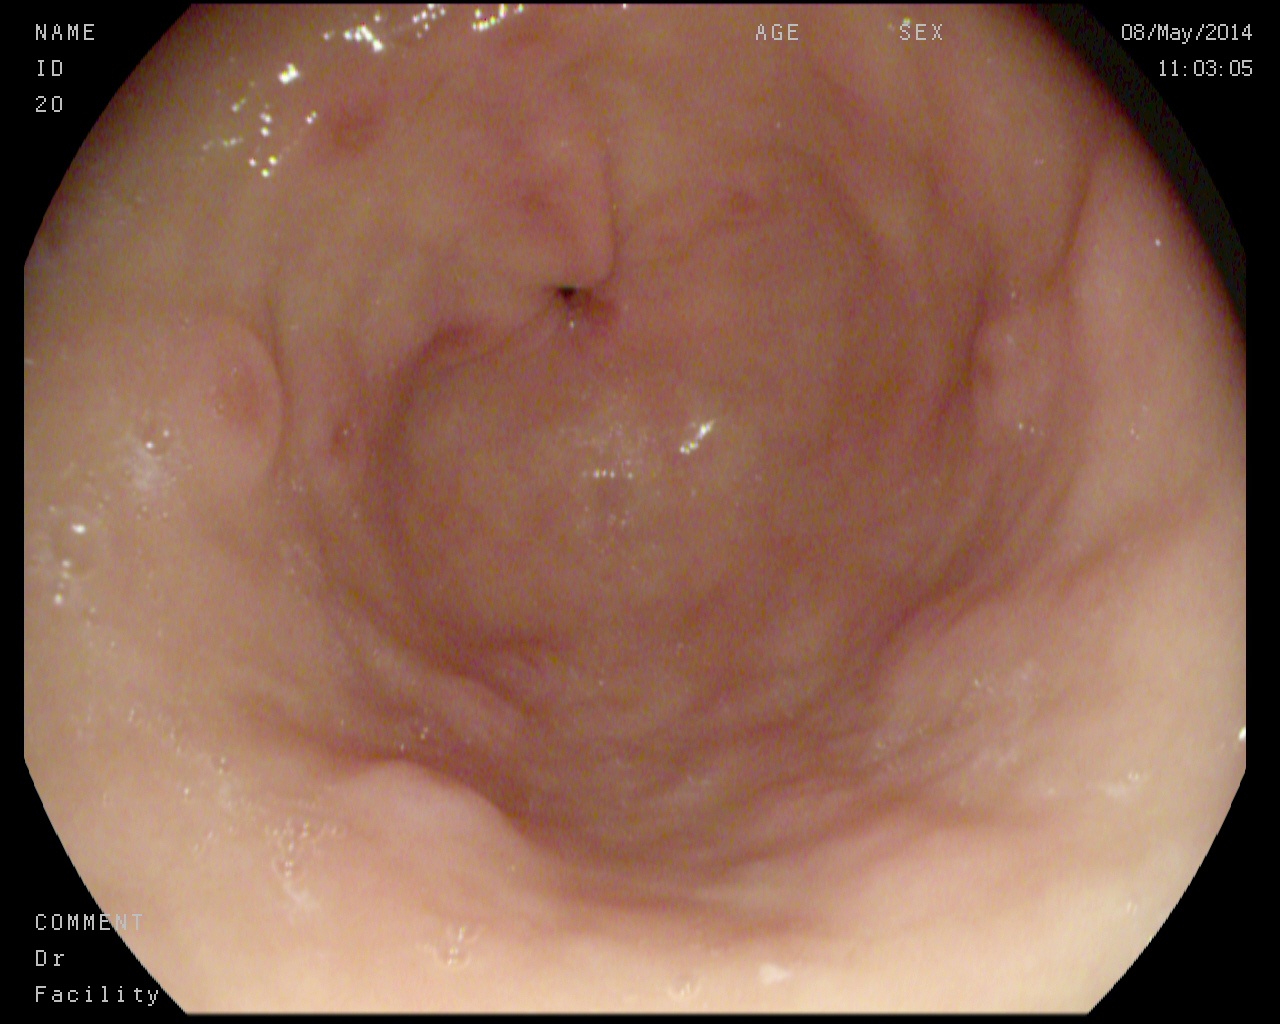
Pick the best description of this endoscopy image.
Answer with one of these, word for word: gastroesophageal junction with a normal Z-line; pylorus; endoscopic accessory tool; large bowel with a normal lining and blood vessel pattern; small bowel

pylorus